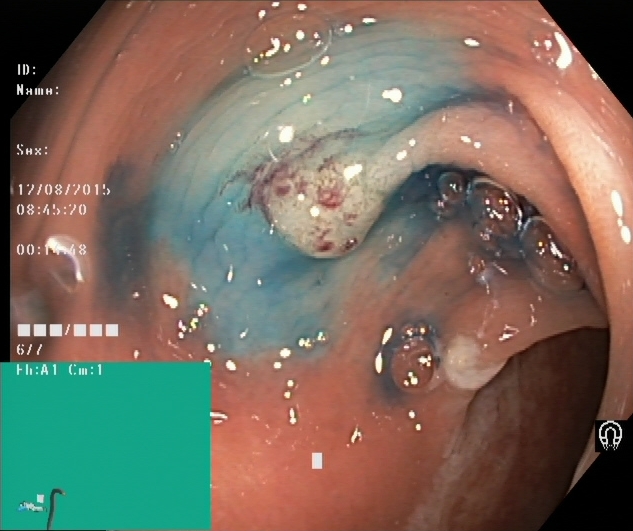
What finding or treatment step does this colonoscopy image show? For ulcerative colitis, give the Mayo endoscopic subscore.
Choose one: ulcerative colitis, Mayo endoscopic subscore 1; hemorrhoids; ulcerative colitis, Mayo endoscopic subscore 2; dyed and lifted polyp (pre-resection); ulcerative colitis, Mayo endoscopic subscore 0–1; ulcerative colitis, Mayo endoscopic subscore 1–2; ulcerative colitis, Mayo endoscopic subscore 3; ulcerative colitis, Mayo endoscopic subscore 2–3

dyed and lifted polyp (pre-resection)